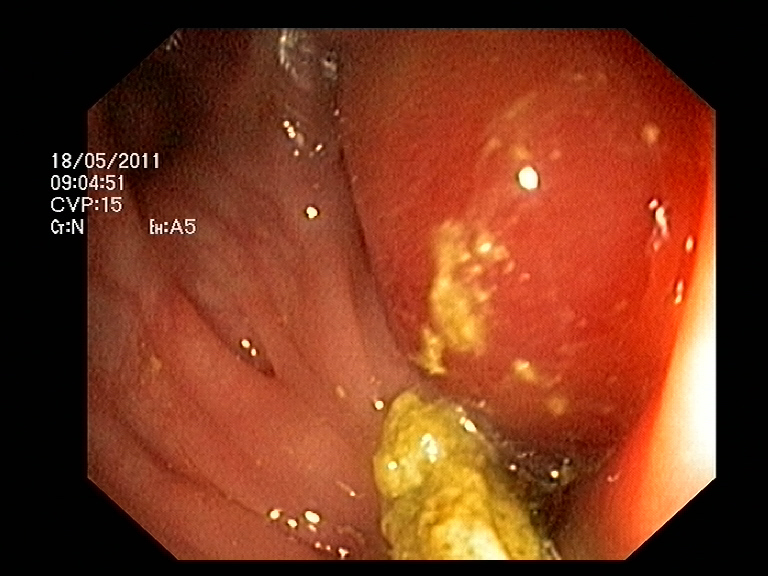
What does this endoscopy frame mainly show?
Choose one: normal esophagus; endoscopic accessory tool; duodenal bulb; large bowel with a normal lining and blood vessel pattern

endoscopic accessory tool